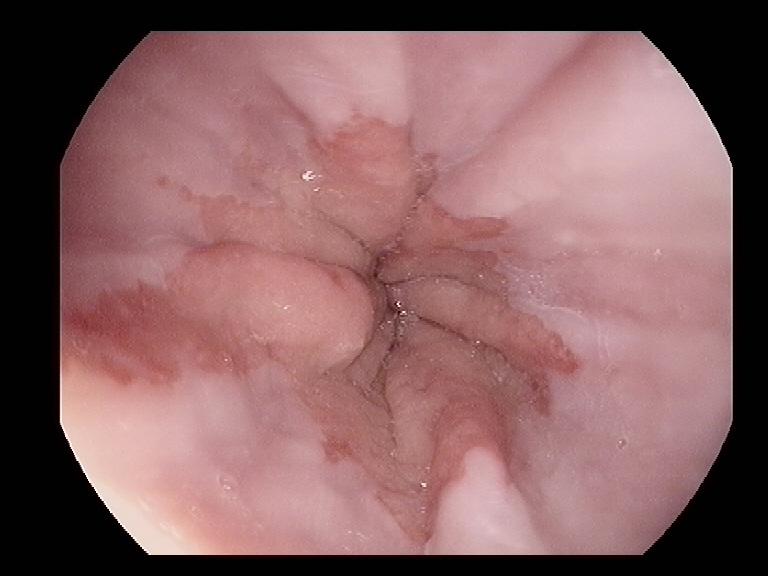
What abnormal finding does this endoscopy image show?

Barrett's esophagus